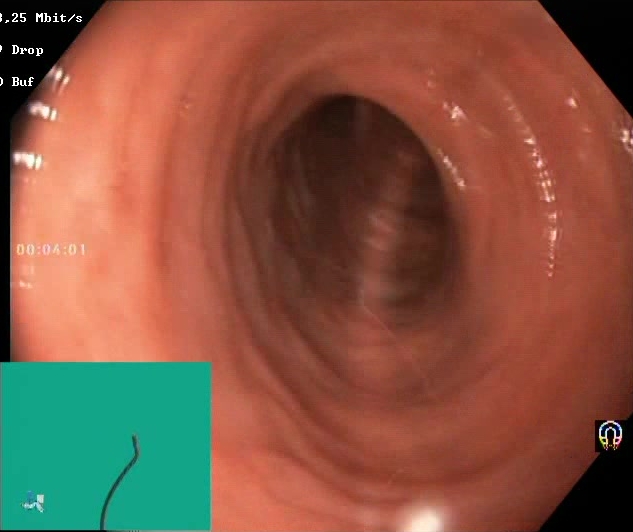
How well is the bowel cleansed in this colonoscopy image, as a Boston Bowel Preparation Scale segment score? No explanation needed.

Boston Bowel Preparation Scale score 2–3 (adequate preparation)